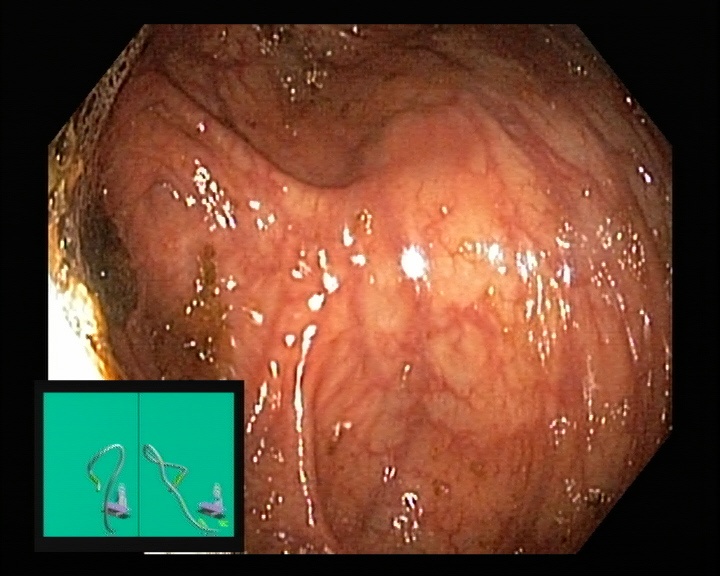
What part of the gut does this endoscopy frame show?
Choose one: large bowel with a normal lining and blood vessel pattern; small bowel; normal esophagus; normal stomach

large bowel with a normal lining and blood vessel pattern